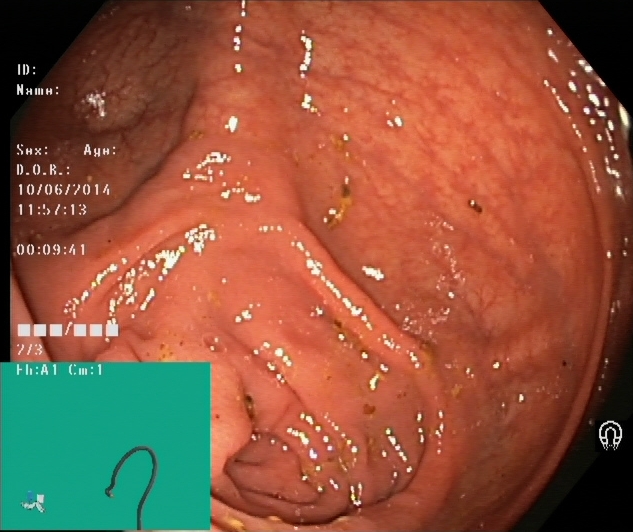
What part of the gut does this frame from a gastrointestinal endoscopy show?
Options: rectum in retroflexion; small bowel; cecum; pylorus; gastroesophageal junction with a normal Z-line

cecum